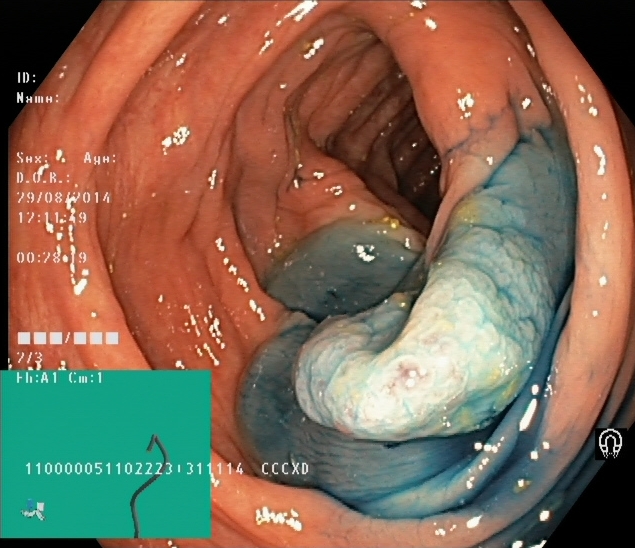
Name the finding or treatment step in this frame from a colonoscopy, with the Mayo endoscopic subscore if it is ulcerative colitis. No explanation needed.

dyed and lifted polyp (pre-resection)